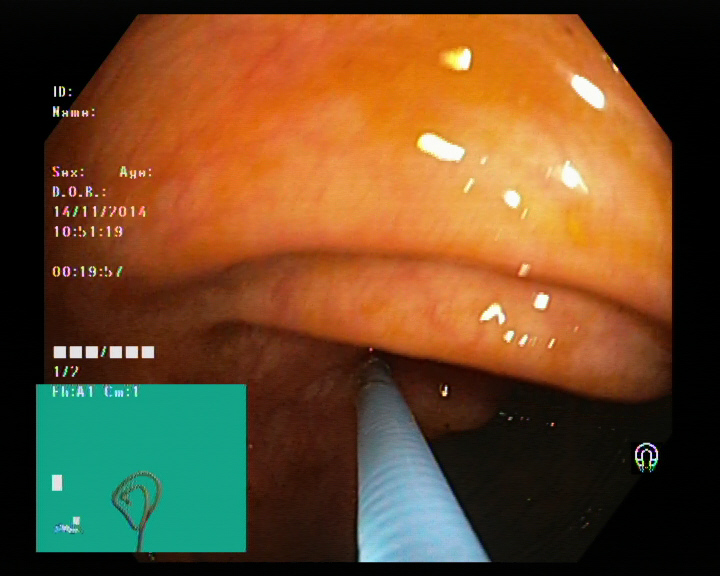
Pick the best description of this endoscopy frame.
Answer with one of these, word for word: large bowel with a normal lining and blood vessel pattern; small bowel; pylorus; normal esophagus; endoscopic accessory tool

endoscopic accessory tool